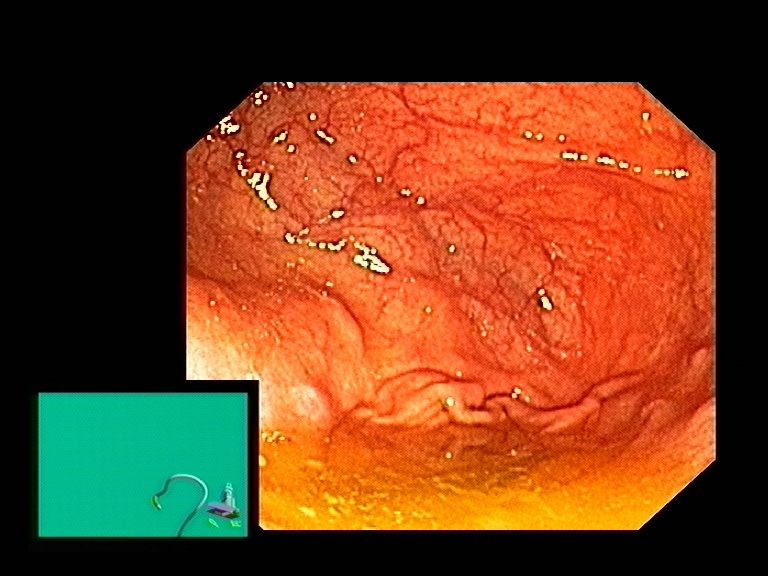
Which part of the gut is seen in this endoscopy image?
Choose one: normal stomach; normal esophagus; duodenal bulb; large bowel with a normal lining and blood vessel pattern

large bowel with a normal lining and blood vessel pattern